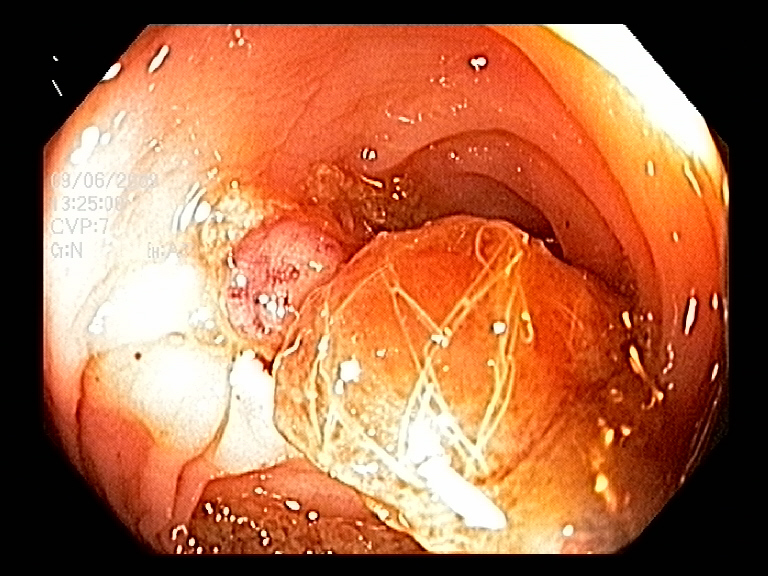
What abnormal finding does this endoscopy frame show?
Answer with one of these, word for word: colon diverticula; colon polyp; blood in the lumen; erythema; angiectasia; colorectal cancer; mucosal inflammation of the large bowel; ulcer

colon polyp